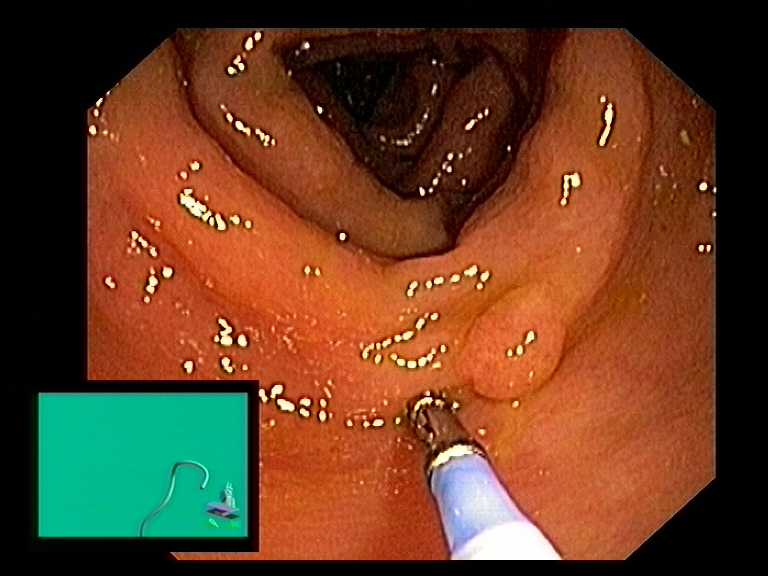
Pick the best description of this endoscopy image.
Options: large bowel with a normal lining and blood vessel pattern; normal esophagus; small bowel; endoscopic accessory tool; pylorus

endoscopic accessory tool